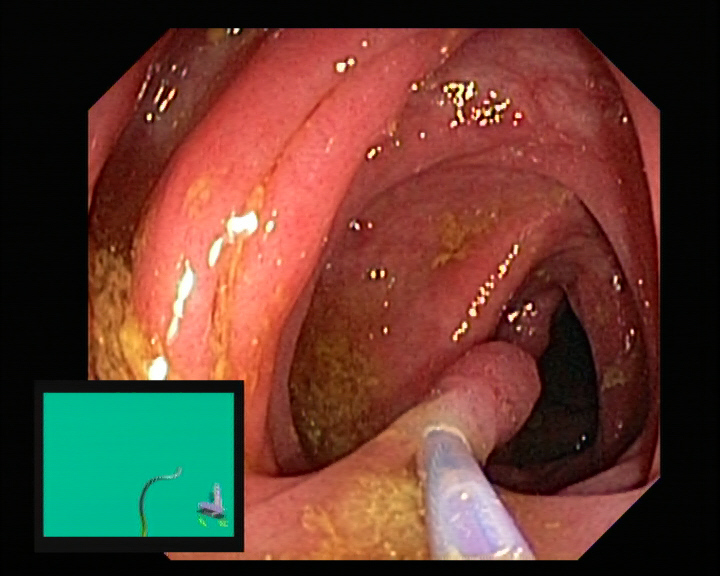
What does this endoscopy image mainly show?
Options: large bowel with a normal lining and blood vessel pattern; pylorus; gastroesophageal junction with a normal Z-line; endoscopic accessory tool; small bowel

endoscopic accessory tool